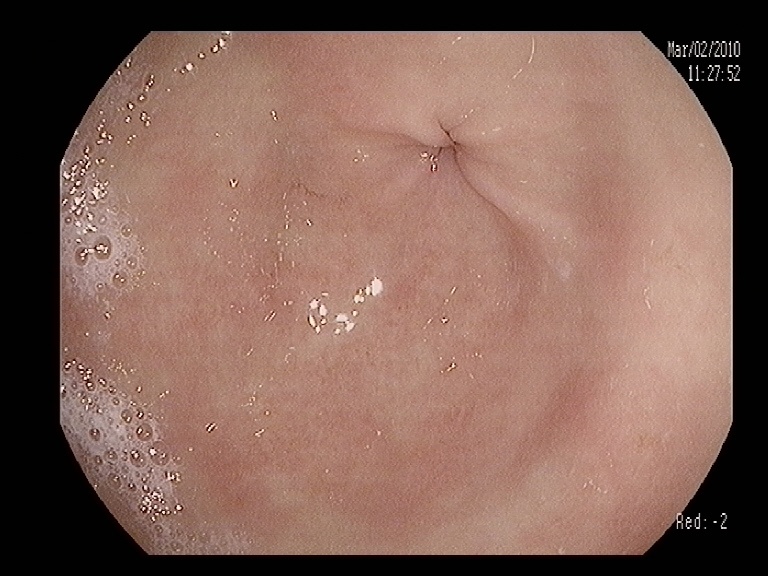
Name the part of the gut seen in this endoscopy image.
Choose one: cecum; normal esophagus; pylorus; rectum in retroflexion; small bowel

pylorus